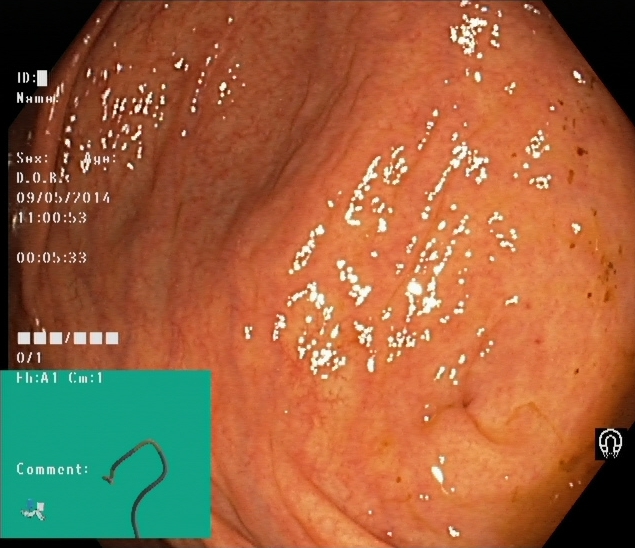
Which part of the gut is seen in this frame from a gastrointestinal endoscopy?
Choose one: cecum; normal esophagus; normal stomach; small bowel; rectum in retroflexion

cecum